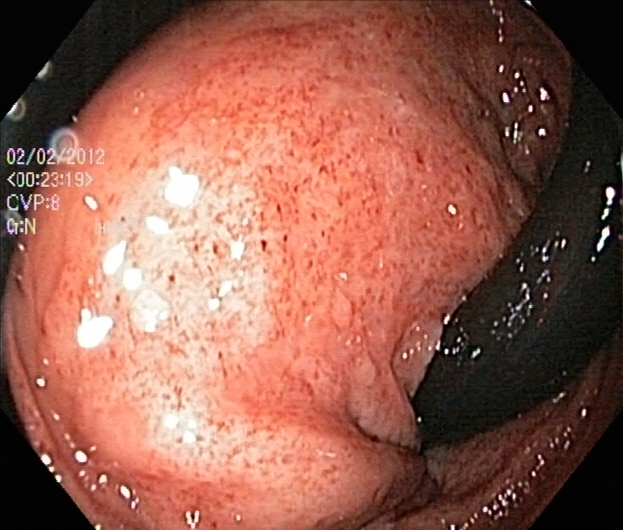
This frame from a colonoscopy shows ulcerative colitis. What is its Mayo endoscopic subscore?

ulcerative colitis, Mayo endoscopic subscore 2